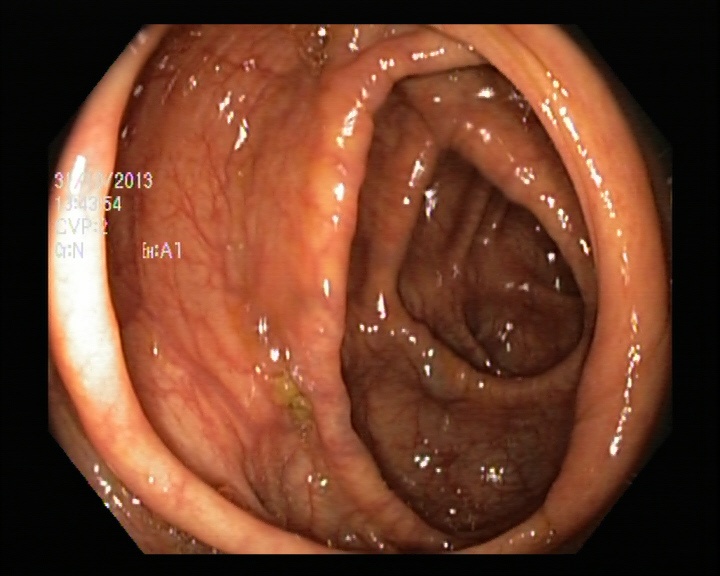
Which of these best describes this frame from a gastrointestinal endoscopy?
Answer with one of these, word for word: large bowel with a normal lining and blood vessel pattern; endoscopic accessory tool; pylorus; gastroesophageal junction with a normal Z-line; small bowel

large bowel with a normal lining and blood vessel pattern